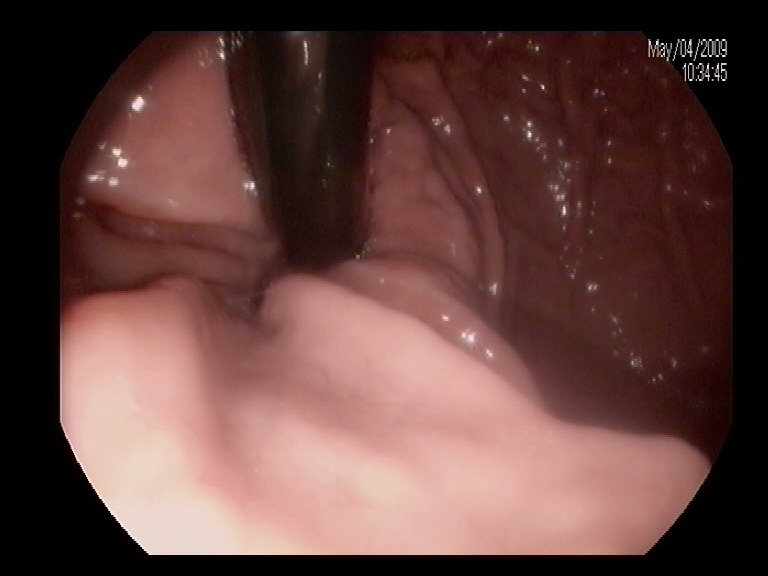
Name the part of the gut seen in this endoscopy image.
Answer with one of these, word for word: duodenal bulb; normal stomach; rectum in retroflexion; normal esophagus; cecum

normal stomach